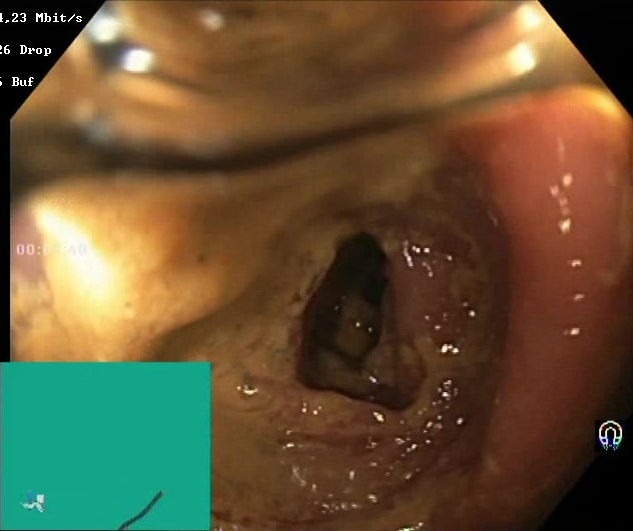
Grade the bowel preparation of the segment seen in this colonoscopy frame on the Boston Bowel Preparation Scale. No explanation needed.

Boston Bowel Preparation Scale score 0–1 (inadequate preparation)